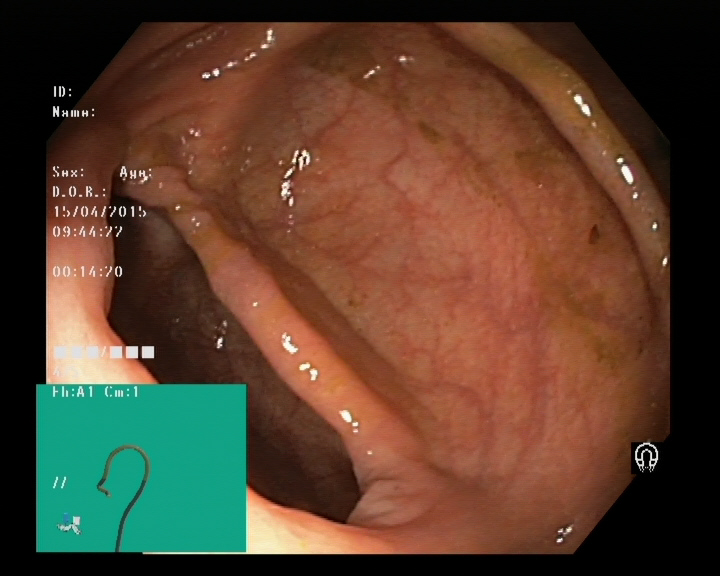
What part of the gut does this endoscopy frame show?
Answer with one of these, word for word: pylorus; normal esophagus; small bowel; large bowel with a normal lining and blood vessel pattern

large bowel with a normal lining and blood vessel pattern